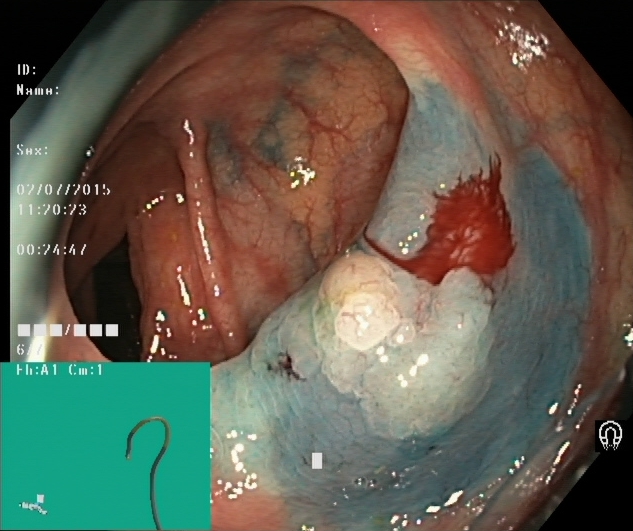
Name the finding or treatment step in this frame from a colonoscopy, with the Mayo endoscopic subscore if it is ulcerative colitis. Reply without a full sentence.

dyed and lifted polyp (pre-resection)